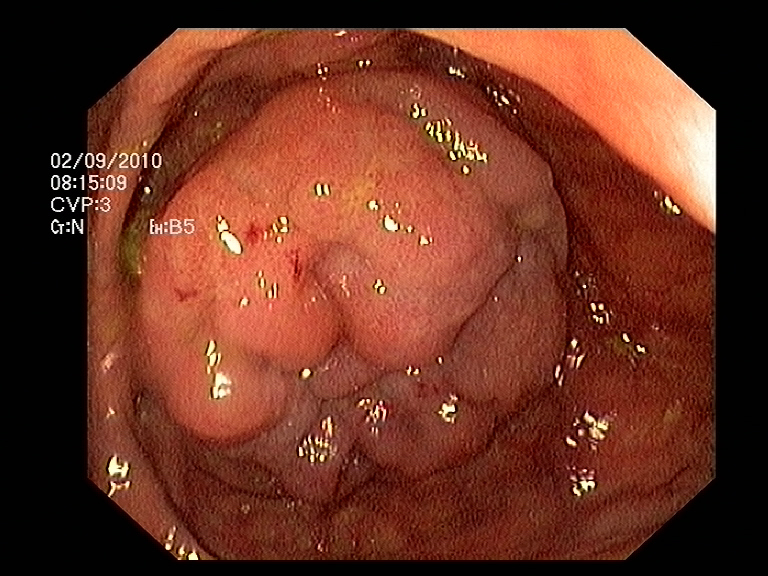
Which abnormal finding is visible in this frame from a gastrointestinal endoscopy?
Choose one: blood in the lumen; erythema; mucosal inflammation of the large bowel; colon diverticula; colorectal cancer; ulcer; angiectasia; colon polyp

colon polyp